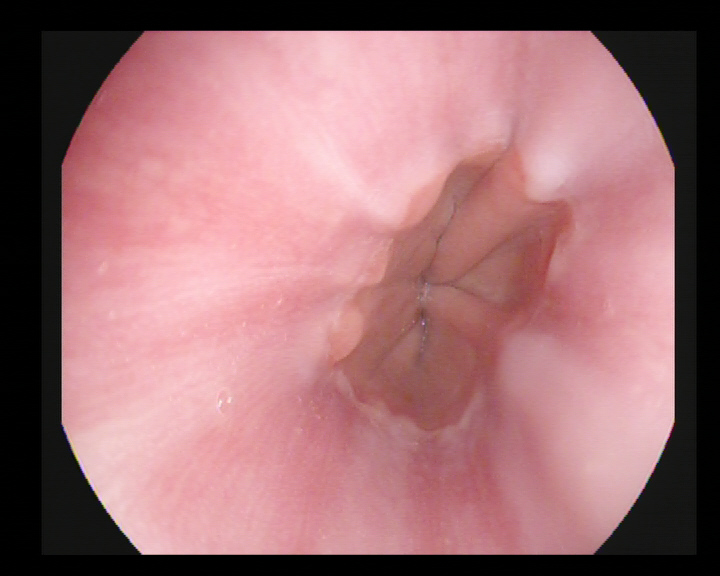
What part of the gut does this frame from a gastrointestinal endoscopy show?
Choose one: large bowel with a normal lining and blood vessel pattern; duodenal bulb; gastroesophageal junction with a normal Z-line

gastroesophageal junction with a normal Z-line